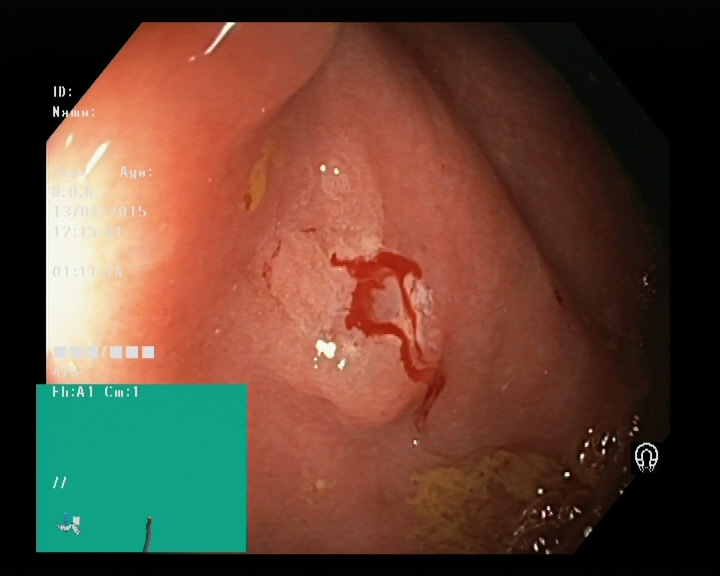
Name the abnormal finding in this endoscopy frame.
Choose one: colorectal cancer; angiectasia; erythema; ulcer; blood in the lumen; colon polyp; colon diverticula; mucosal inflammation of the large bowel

colon polyp